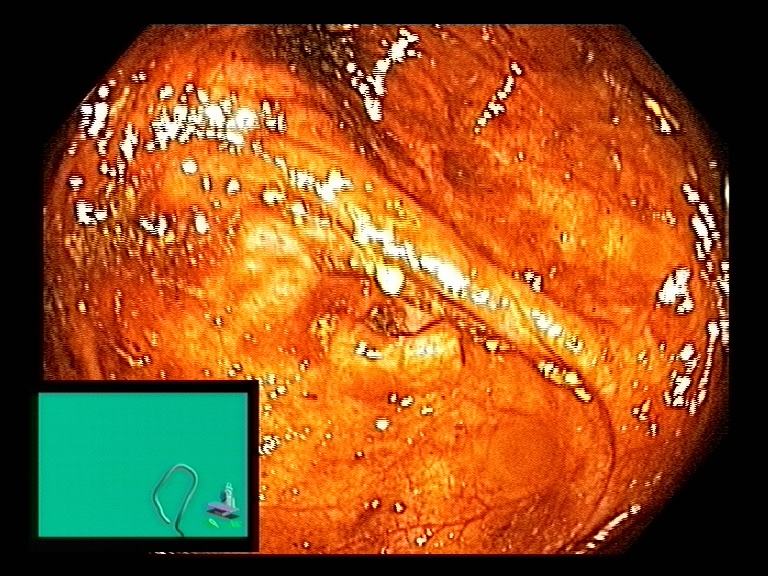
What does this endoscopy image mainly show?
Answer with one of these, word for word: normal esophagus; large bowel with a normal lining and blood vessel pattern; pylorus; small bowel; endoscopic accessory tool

large bowel with a normal lining and blood vessel pattern